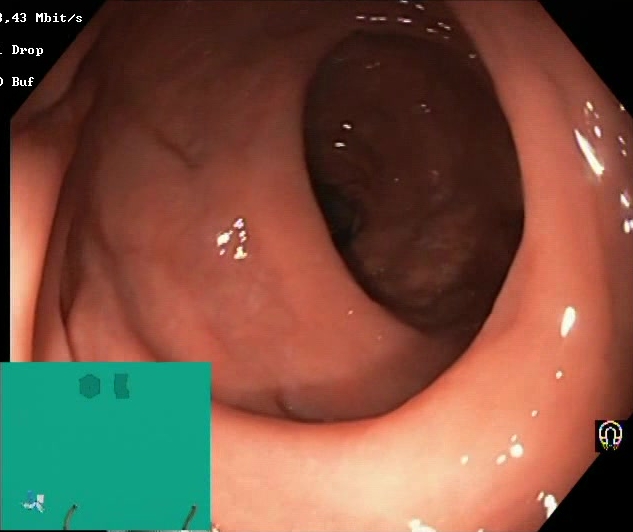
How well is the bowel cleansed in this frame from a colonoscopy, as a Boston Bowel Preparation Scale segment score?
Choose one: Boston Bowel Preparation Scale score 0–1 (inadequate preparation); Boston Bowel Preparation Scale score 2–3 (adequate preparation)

Boston Bowel Preparation Scale score 2–3 (adequate preparation)